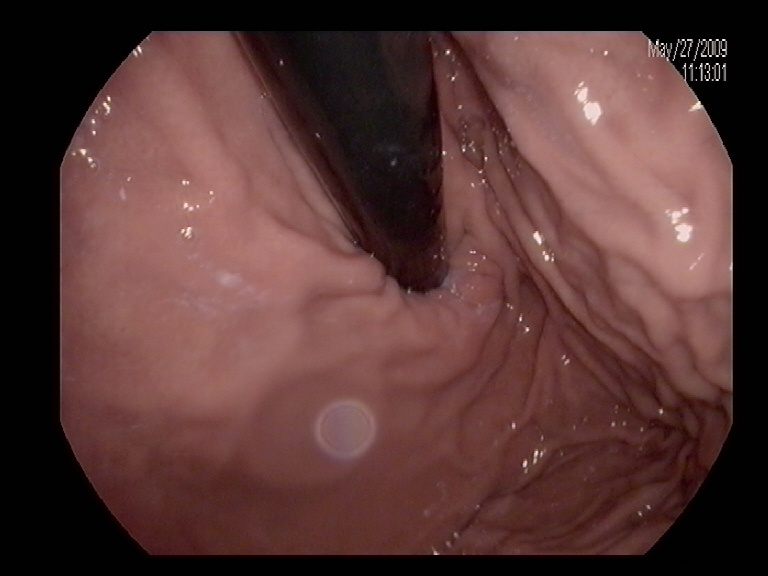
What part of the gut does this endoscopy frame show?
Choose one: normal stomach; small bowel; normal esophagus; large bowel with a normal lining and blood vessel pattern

normal stomach